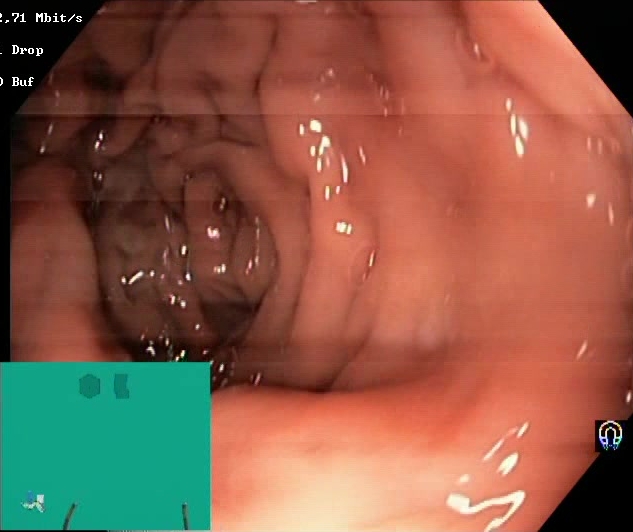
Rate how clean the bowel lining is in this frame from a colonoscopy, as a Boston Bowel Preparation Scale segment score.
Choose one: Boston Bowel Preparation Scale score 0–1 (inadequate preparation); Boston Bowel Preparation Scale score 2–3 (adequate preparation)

Boston Bowel Preparation Scale score 2–3 (adequate preparation)